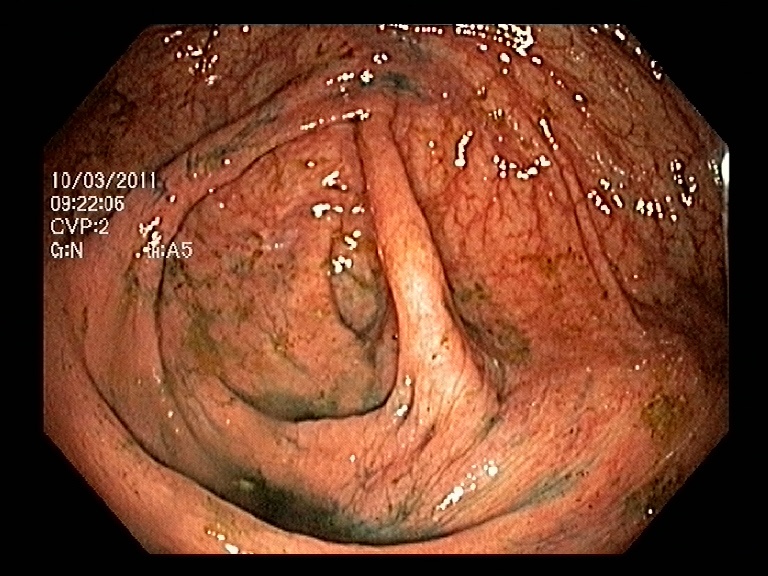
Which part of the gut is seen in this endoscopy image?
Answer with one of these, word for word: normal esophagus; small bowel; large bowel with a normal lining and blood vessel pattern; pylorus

large bowel with a normal lining and blood vessel pattern